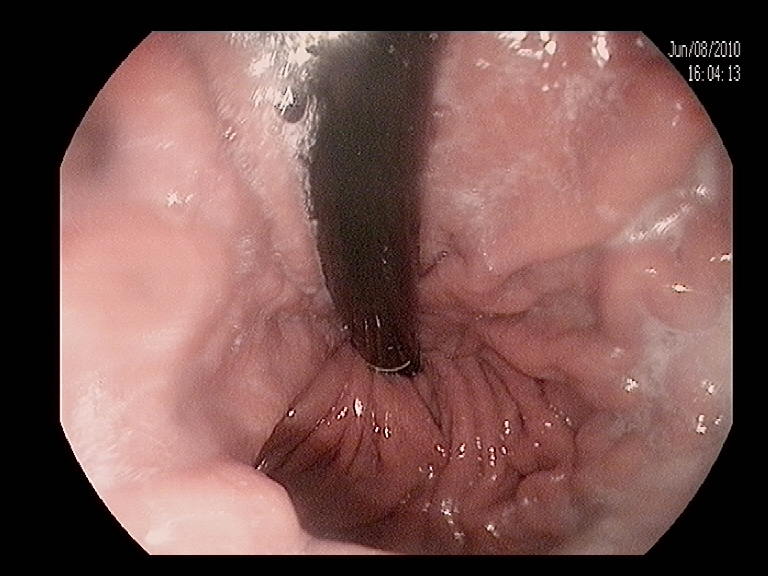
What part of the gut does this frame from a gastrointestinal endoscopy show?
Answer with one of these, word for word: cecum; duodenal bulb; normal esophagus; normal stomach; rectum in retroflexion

normal stomach